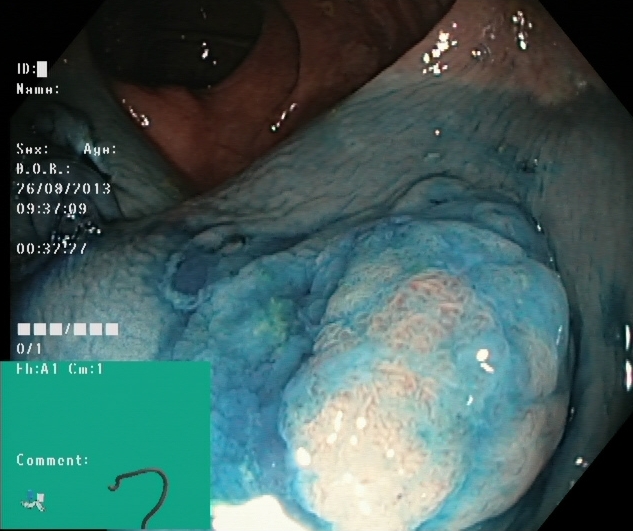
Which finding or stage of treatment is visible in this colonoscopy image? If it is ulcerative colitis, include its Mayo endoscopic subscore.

dyed and lifted polyp (pre-resection)